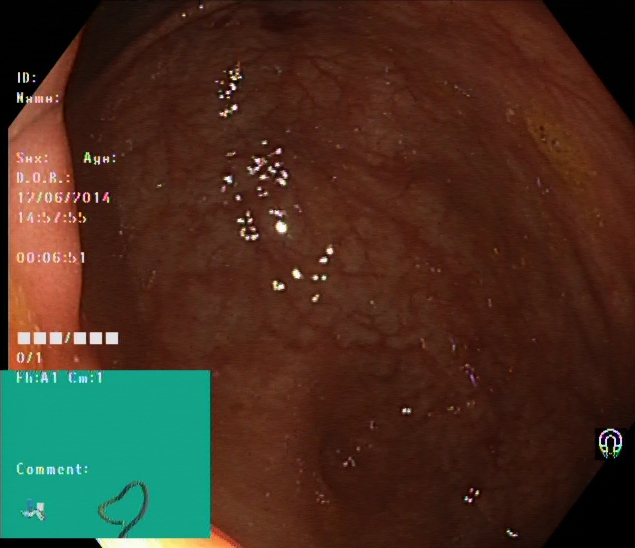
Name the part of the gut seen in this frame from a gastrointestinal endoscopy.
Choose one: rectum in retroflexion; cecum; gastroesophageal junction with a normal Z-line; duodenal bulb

cecum